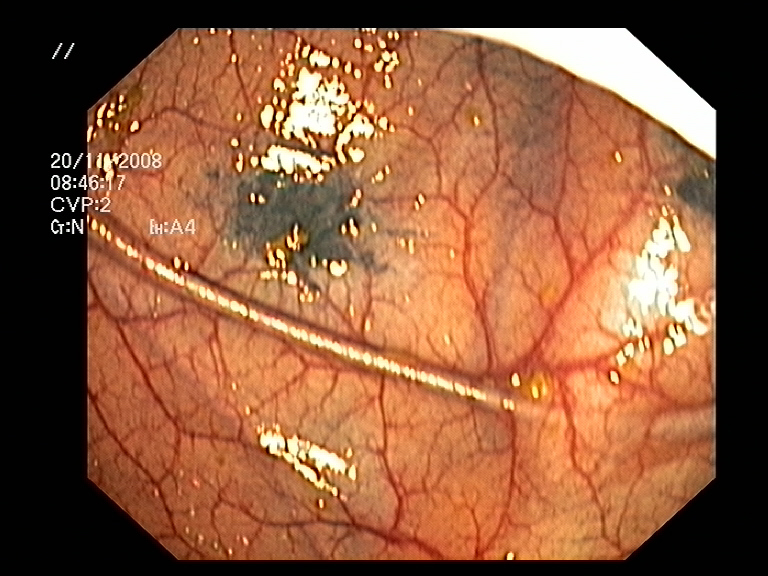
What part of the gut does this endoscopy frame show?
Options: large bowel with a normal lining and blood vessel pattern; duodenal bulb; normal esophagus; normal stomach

large bowel with a normal lining and blood vessel pattern